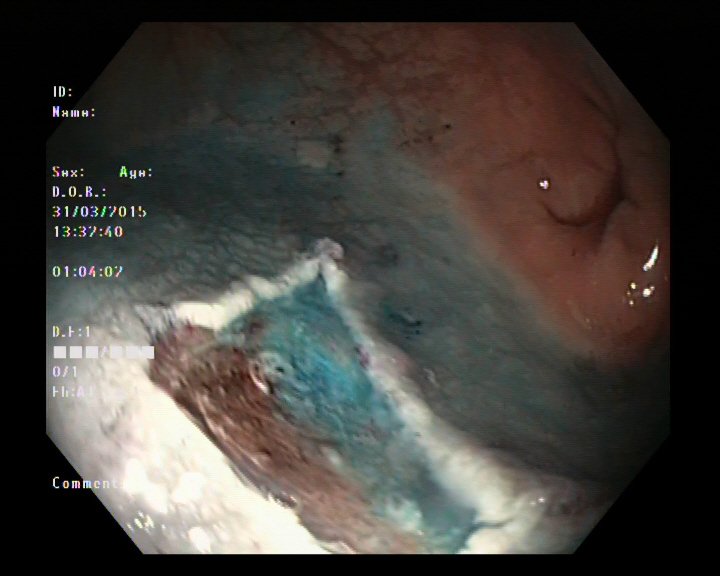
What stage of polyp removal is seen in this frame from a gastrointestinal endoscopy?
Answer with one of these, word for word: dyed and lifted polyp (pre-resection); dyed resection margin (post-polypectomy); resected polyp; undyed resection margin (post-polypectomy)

dyed resection margin (post-polypectomy)